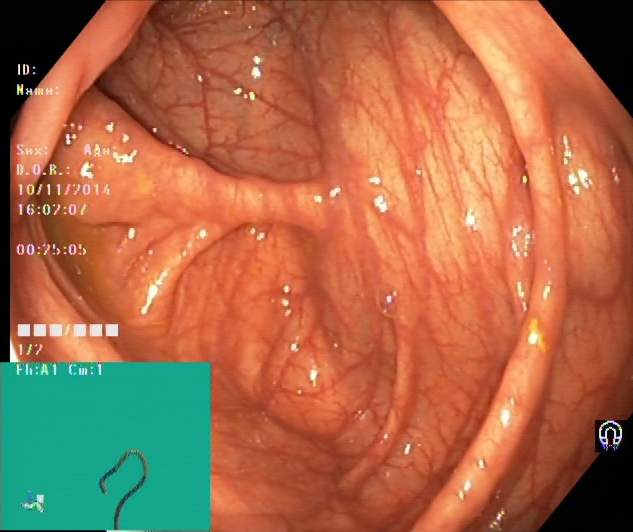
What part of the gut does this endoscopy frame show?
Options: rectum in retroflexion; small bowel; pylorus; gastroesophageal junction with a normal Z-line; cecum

cecum